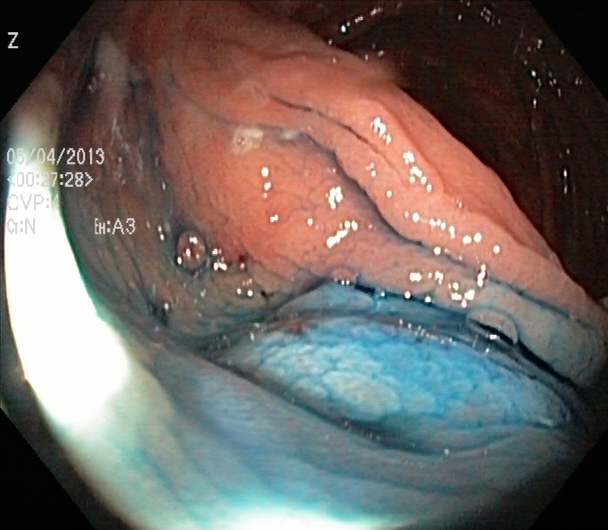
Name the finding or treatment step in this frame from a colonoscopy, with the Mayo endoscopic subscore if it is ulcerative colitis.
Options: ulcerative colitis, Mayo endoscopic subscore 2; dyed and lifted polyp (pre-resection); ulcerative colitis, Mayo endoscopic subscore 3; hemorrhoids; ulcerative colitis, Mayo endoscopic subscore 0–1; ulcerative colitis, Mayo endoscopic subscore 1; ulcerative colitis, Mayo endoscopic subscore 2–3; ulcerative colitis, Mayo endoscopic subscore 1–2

dyed and lifted polyp (pre-resection)